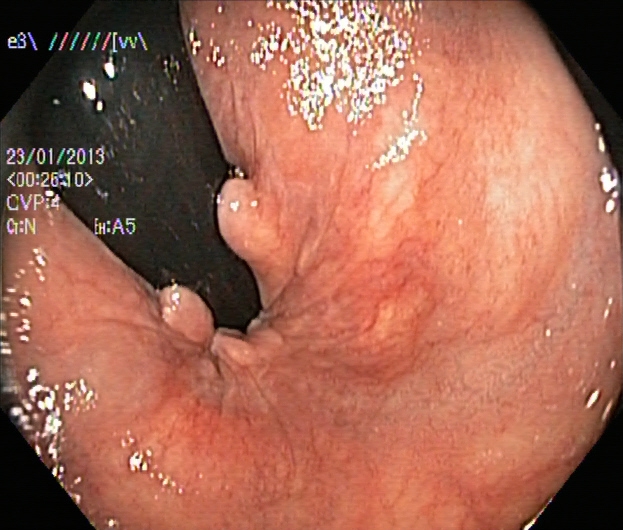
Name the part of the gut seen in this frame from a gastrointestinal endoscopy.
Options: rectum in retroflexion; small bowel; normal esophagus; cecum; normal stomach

rectum in retroflexion